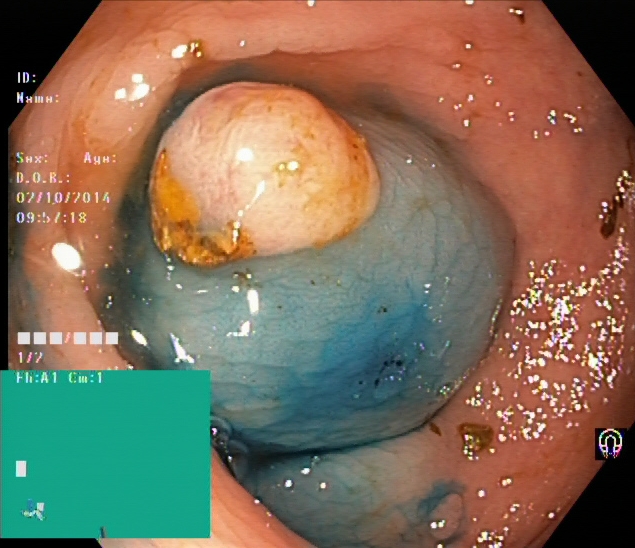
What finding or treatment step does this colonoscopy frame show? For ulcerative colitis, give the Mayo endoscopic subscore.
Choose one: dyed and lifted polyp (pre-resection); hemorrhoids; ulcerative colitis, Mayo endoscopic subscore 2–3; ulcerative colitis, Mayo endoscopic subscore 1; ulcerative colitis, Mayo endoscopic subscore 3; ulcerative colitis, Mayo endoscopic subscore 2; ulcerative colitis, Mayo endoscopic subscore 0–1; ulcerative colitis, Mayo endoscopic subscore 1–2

dyed and lifted polyp (pre-resection)